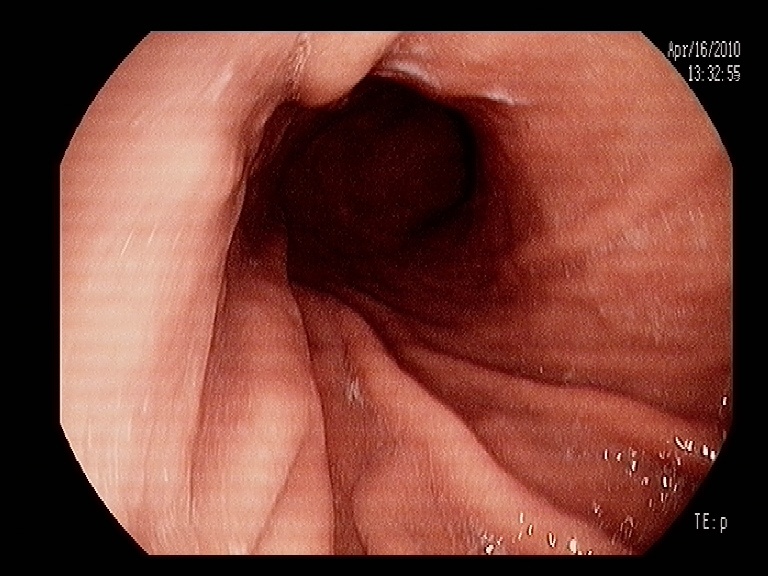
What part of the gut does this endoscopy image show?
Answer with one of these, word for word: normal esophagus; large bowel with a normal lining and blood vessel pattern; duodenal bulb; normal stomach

normal stomach